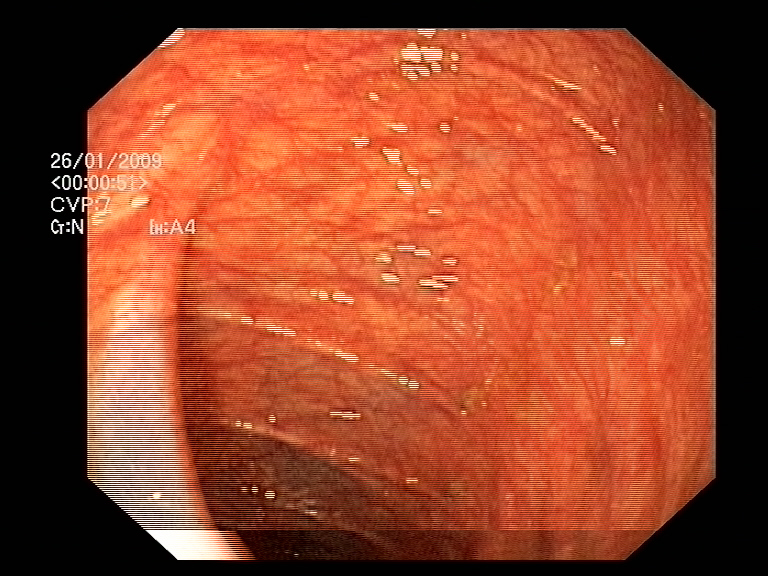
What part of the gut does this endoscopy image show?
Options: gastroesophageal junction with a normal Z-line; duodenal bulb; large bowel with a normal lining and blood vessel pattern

large bowel with a normal lining and blood vessel pattern